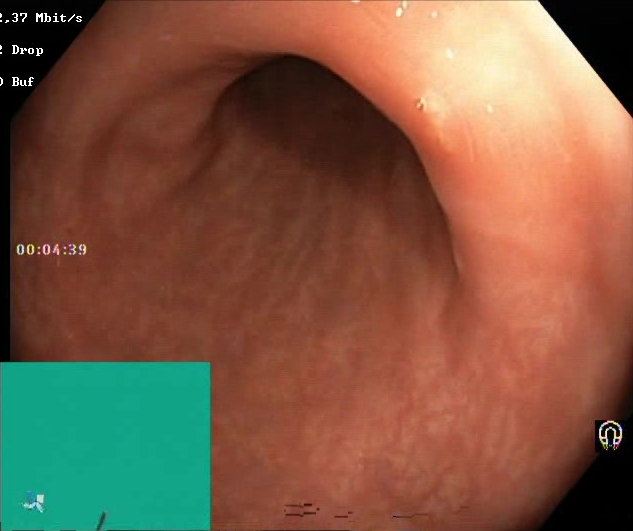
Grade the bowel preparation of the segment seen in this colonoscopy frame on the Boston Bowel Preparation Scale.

Boston Bowel Preparation Scale score 2–3 (adequate preparation)